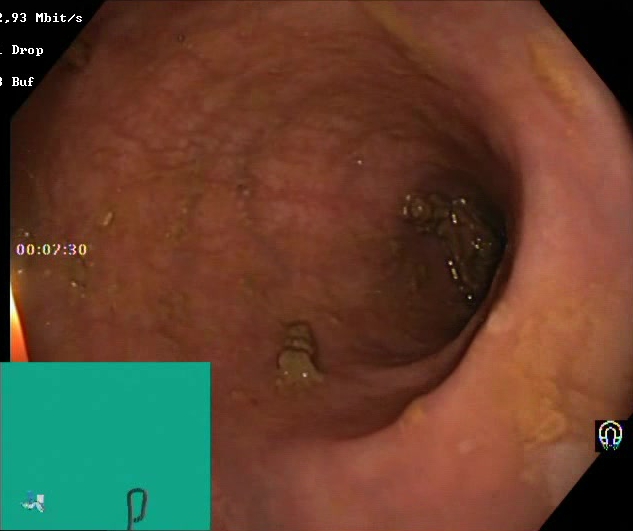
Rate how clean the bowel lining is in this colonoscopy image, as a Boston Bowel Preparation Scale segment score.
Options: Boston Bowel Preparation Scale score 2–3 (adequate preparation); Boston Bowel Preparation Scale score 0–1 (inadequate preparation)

Boston Bowel Preparation Scale score 2–3 (adequate preparation)